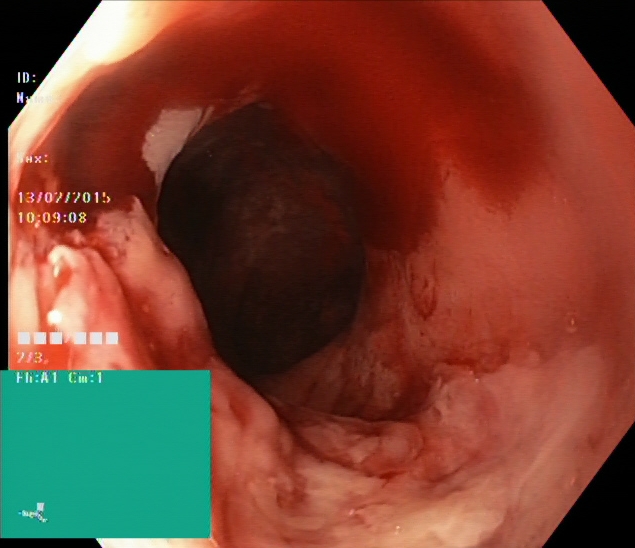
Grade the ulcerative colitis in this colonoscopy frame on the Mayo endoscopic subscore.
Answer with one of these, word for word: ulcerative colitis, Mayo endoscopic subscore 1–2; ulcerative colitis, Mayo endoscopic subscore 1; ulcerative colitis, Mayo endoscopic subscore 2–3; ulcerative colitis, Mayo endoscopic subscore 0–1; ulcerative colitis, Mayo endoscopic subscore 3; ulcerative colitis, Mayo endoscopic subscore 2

ulcerative colitis, Mayo endoscopic subscore 3